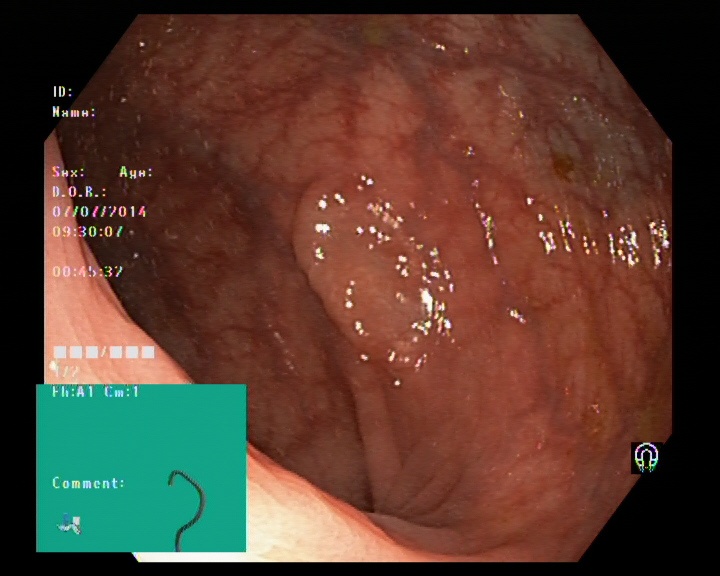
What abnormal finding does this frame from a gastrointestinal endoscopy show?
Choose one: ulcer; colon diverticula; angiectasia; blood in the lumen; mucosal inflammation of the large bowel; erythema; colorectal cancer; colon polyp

colon polyp